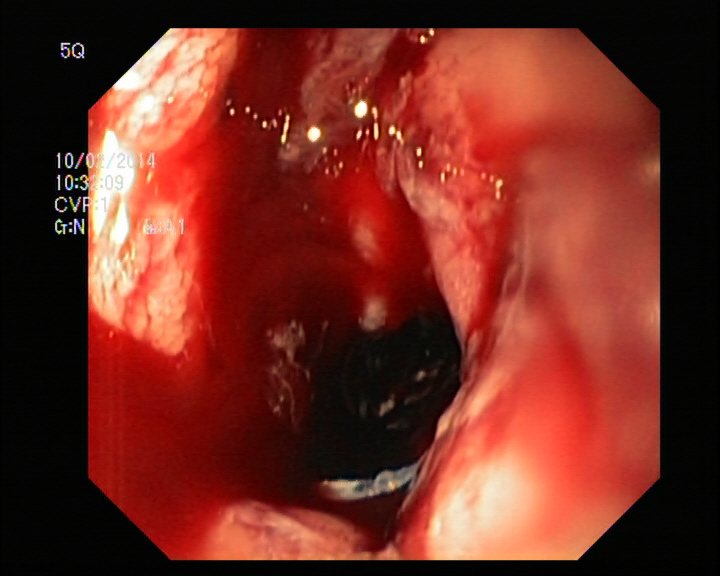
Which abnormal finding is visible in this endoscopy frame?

blood in the lumen